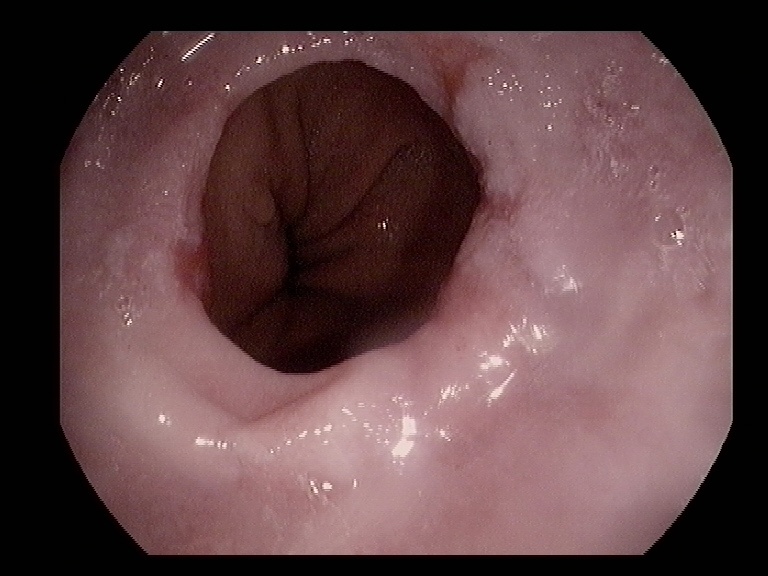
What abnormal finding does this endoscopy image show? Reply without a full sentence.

esophagitis